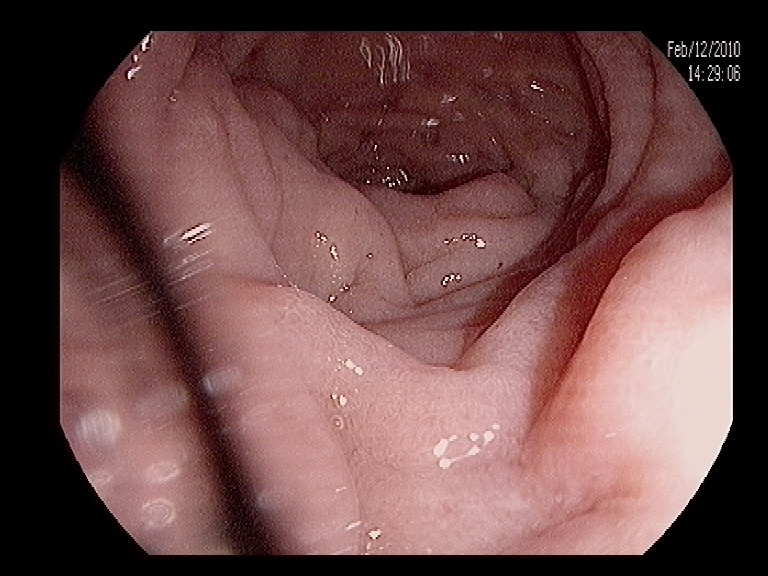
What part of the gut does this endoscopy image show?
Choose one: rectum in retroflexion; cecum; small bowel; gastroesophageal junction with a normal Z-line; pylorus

small bowel